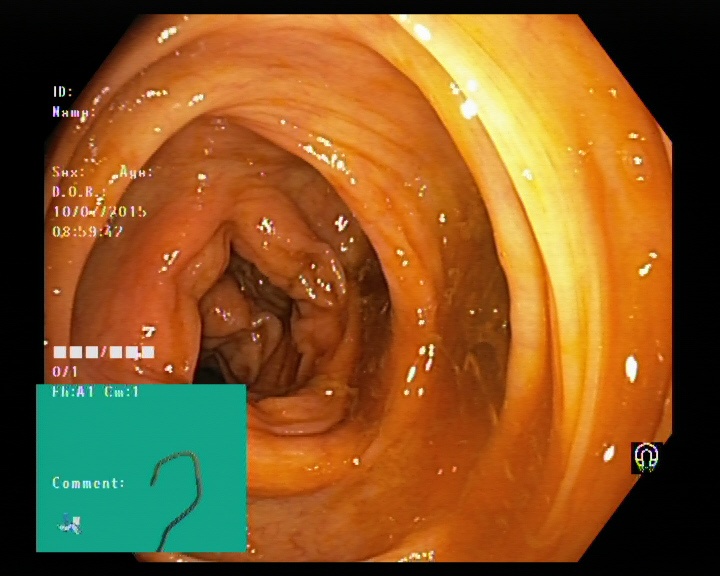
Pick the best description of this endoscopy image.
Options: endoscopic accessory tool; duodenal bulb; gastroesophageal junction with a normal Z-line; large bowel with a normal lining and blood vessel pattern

large bowel with a normal lining and blood vessel pattern